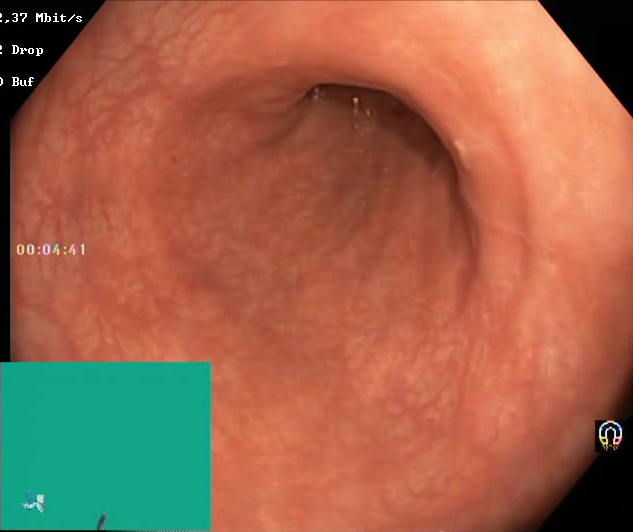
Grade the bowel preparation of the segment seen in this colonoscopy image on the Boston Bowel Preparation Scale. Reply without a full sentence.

Boston Bowel Preparation Scale score 2–3 (adequate preparation)